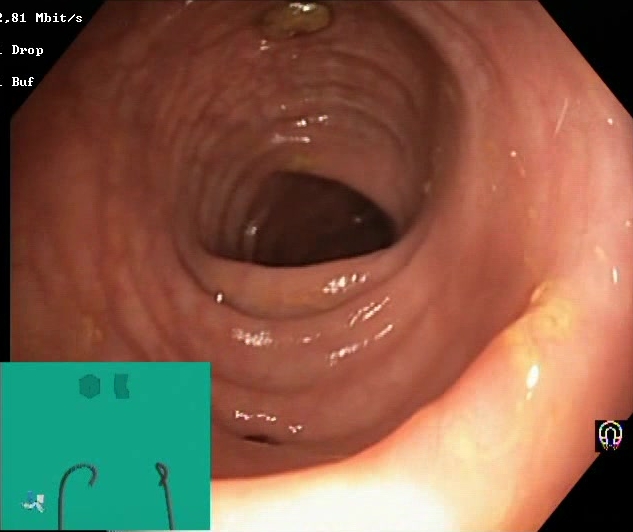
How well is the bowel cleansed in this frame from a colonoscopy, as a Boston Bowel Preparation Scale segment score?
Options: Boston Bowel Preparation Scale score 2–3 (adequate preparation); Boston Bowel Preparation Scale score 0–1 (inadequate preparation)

Boston Bowel Preparation Scale score 2–3 (adequate preparation)